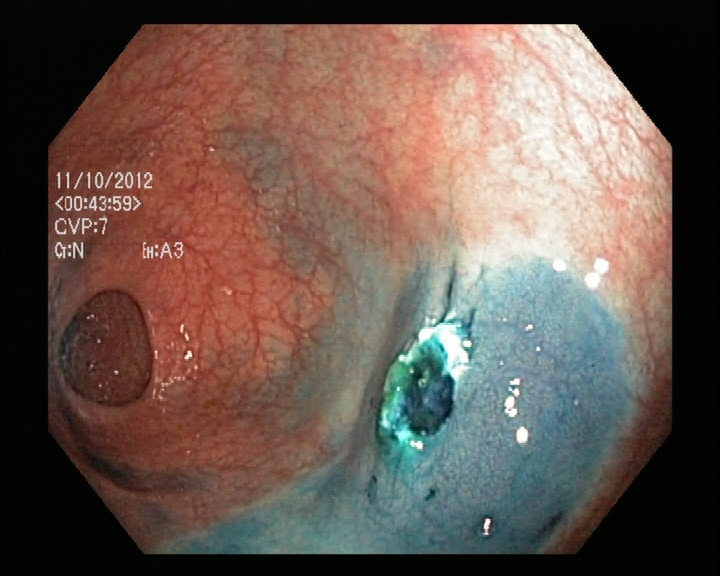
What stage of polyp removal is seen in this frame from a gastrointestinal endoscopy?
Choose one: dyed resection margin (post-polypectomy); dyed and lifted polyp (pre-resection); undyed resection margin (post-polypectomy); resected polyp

dyed resection margin (post-polypectomy)